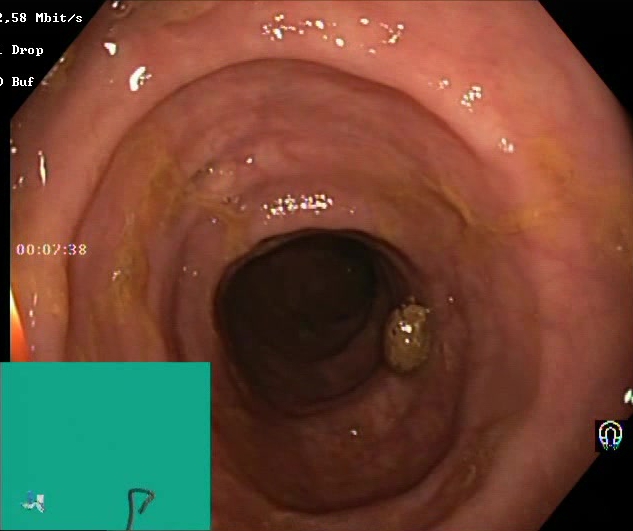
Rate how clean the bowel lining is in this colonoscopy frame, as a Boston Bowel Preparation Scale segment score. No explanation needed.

Boston Bowel Preparation Scale score 2–3 (adequate preparation)